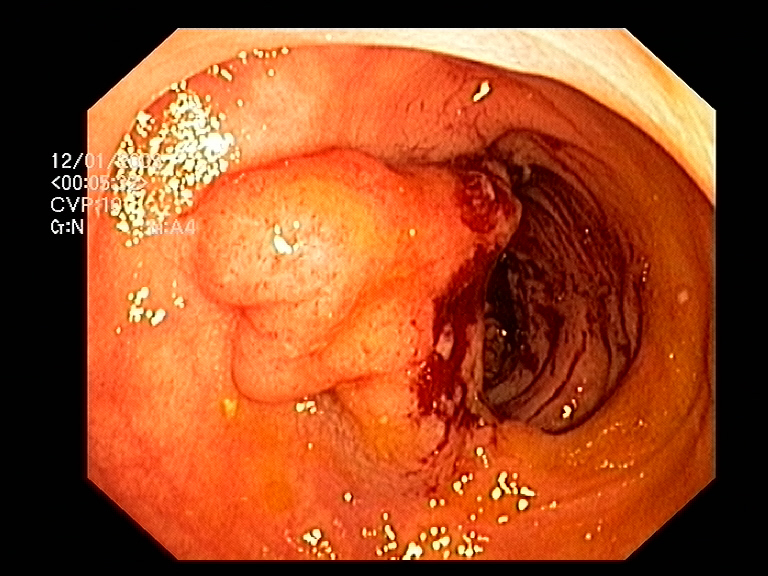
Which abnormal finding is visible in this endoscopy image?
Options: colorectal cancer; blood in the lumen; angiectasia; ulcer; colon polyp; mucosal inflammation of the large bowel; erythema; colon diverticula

colon polyp